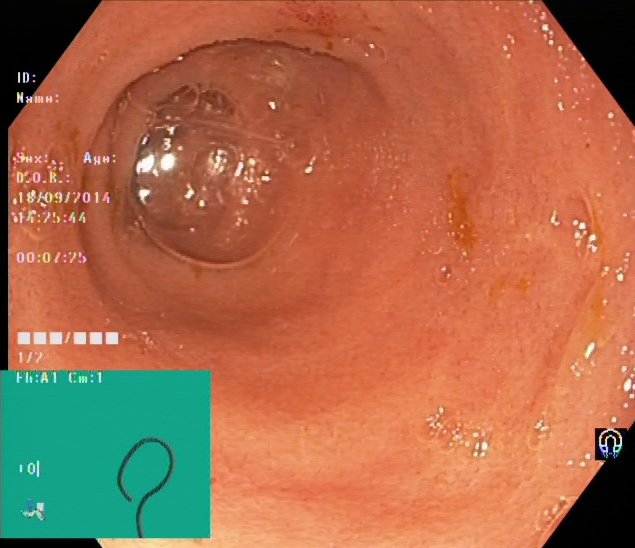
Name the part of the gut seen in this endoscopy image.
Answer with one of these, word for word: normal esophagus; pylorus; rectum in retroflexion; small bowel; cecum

cecum